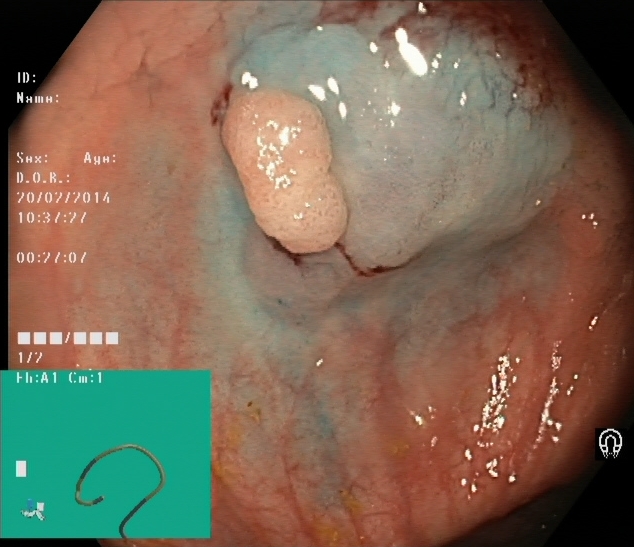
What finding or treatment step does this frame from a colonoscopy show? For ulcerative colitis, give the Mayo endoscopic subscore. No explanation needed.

dyed and lifted polyp (pre-resection)